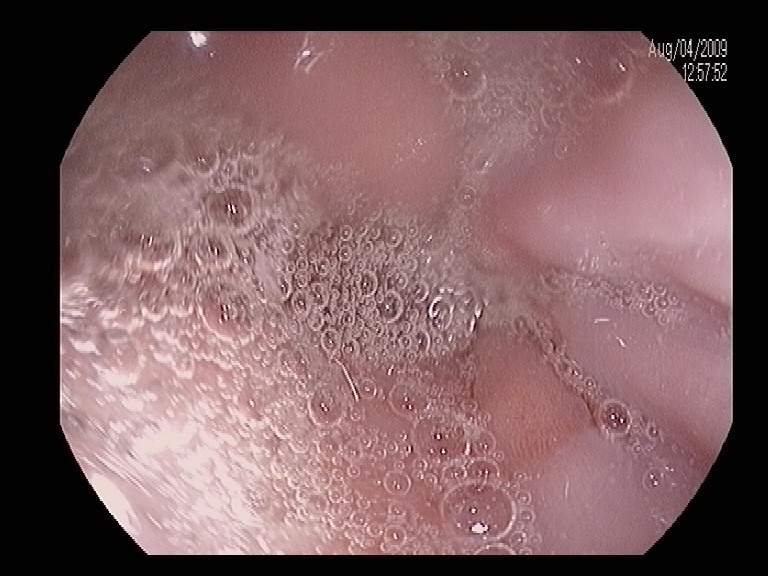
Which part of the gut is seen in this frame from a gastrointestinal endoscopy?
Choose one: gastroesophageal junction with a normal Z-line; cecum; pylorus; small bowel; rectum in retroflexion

gastroesophageal junction with a normal Z-line